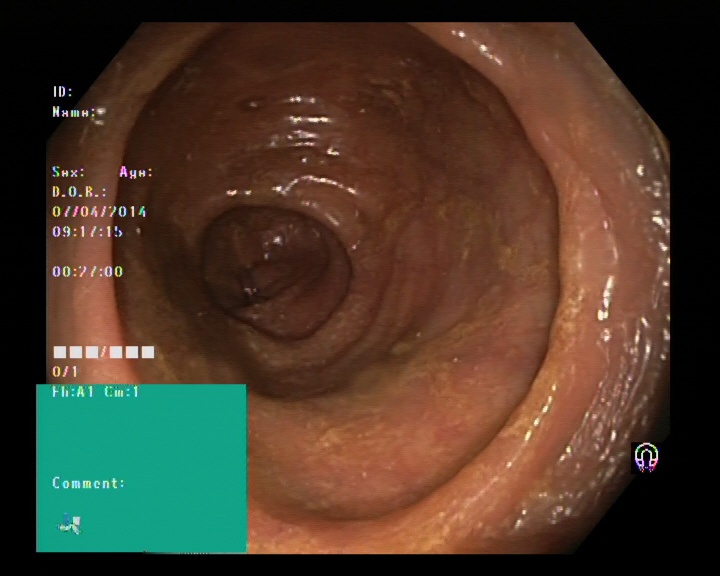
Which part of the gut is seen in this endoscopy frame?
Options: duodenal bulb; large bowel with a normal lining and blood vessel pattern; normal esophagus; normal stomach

large bowel with a normal lining and blood vessel pattern